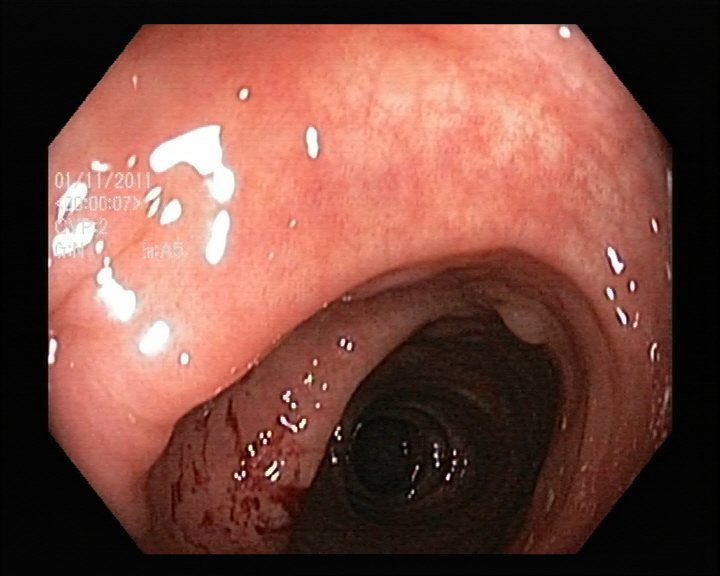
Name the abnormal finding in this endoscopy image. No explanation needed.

colon polyp